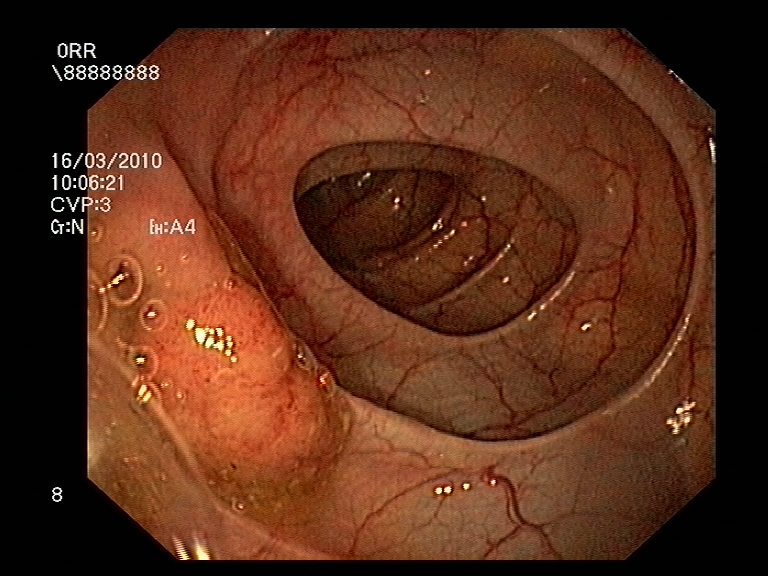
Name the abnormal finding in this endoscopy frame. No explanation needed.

colon polyp